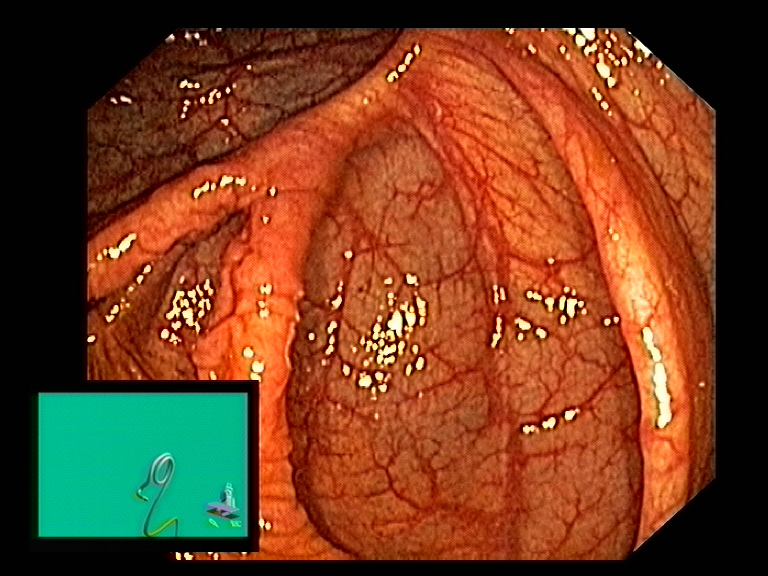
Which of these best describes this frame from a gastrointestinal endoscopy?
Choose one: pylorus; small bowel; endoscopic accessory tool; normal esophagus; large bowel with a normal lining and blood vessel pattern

large bowel with a normal lining and blood vessel pattern